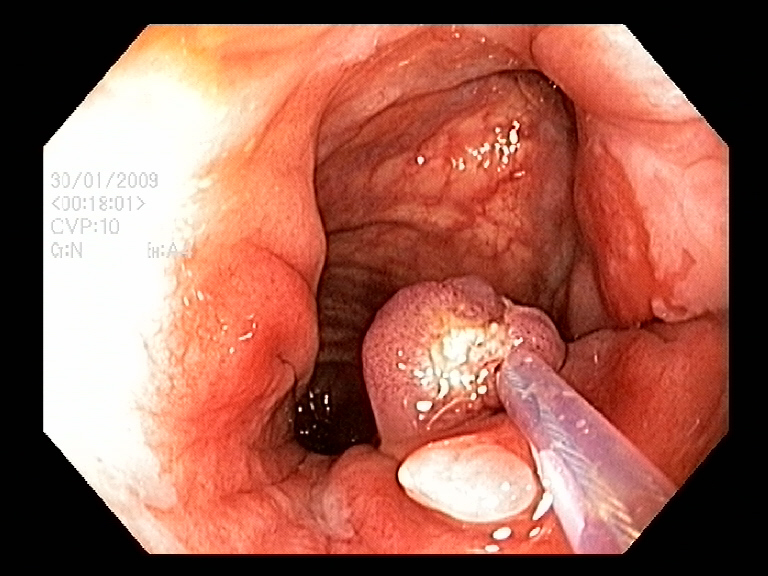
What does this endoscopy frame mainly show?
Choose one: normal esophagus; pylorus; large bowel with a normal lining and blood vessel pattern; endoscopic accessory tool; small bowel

endoscopic accessory tool